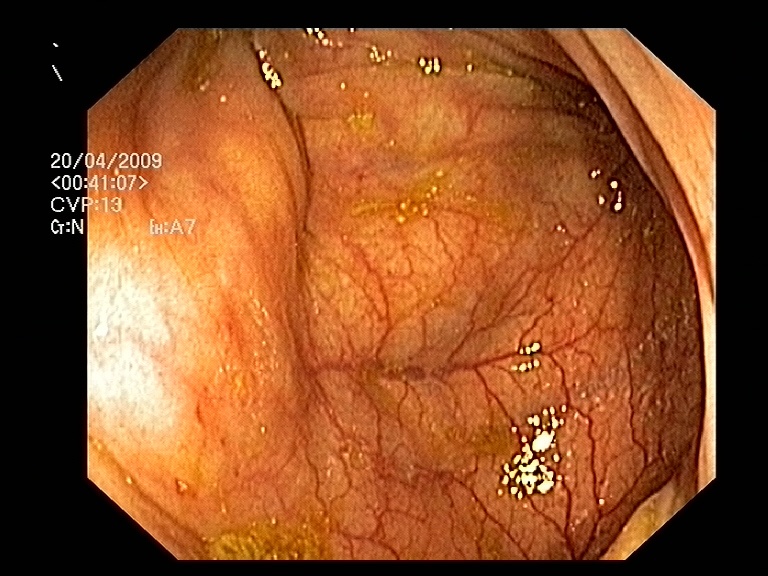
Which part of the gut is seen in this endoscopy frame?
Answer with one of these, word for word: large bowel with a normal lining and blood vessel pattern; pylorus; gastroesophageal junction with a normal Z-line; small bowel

large bowel with a normal lining and blood vessel pattern